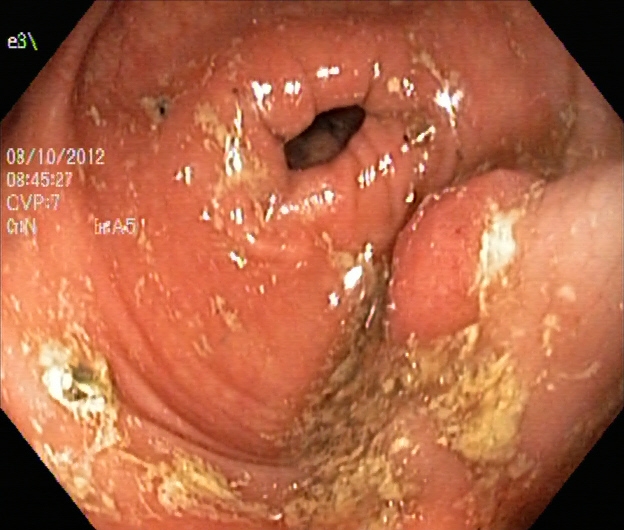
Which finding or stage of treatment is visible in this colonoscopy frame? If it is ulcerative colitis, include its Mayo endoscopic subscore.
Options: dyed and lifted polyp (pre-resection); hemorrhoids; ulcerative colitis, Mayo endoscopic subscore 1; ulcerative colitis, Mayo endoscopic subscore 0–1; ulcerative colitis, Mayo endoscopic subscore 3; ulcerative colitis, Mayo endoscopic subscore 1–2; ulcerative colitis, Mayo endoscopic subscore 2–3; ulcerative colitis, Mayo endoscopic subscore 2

ulcerative colitis, Mayo endoscopic subscore 1